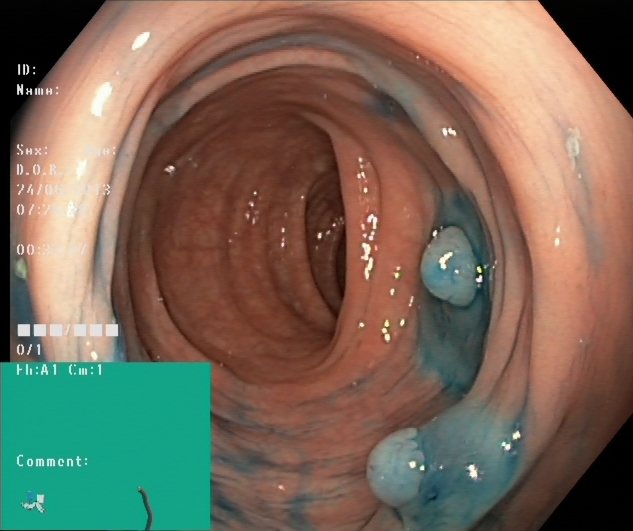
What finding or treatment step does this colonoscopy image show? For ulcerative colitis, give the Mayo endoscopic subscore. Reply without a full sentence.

dyed and lifted polyp (pre-resection)